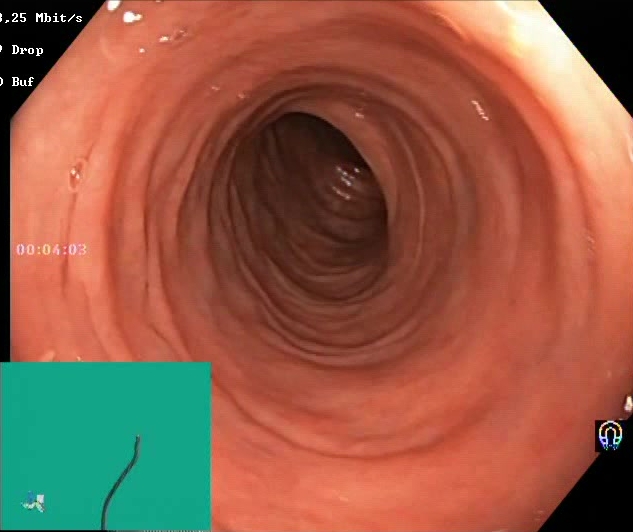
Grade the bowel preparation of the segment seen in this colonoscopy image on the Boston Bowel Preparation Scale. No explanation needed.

Boston Bowel Preparation Scale score 2–3 (adequate preparation)